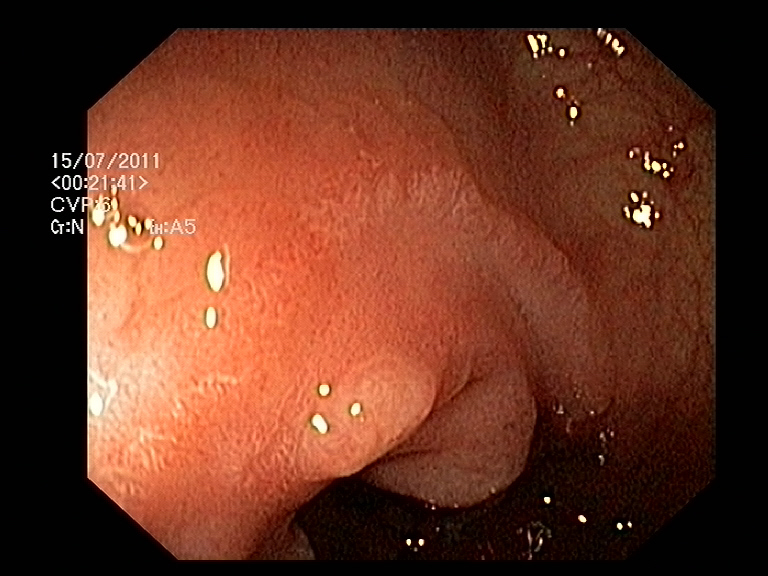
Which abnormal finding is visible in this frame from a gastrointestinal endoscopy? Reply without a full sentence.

colon polyp